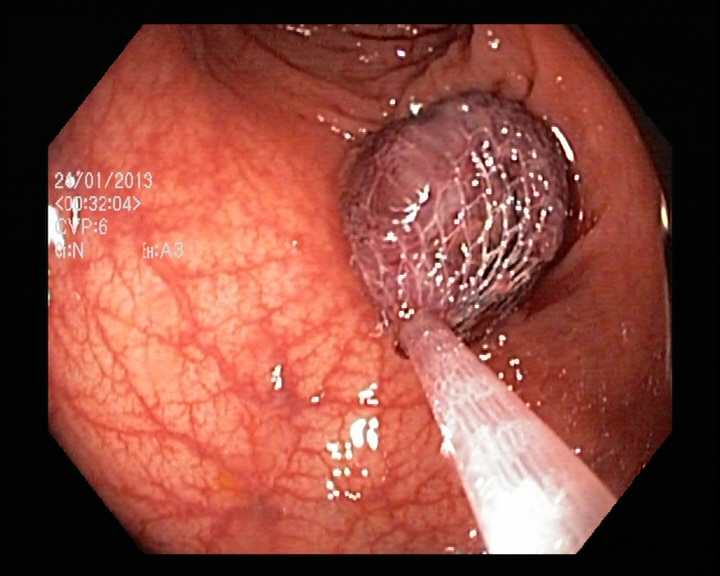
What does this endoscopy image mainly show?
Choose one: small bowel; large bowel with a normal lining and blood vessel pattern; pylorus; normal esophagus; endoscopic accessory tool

endoscopic accessory tool